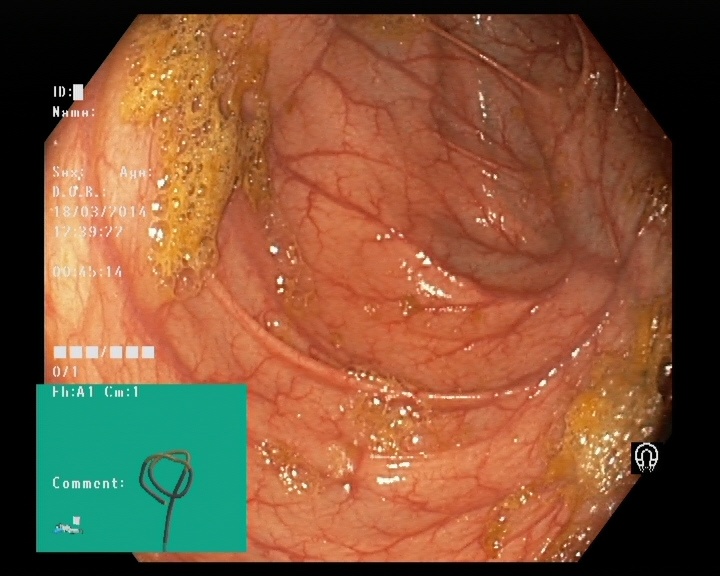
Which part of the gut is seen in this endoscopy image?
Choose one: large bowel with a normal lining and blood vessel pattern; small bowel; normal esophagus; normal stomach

large bowel with a normal lining and blood vessel pattern